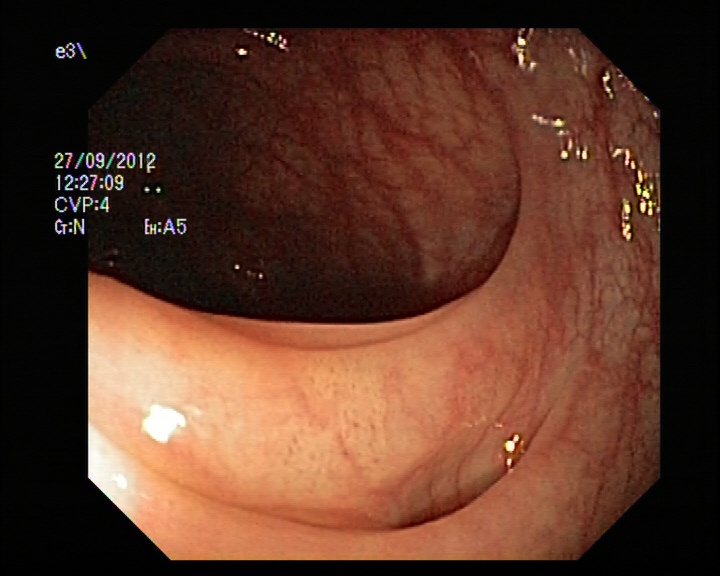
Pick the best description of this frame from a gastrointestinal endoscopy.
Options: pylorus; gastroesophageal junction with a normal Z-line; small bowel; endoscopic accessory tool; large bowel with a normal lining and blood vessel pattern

large bowel with a normal lining and blood vessel pattern